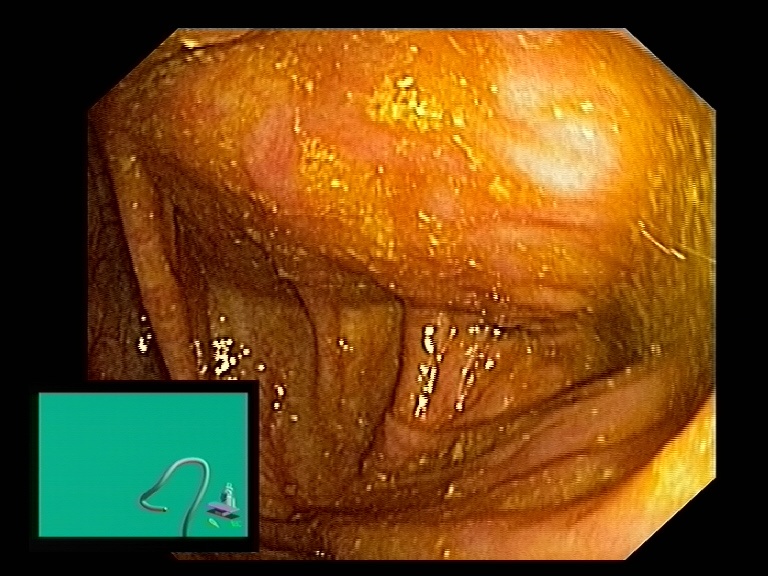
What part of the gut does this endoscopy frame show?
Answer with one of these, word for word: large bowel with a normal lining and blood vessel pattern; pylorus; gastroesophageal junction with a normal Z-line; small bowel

large bowel with a normal lining and blood vessel pattern